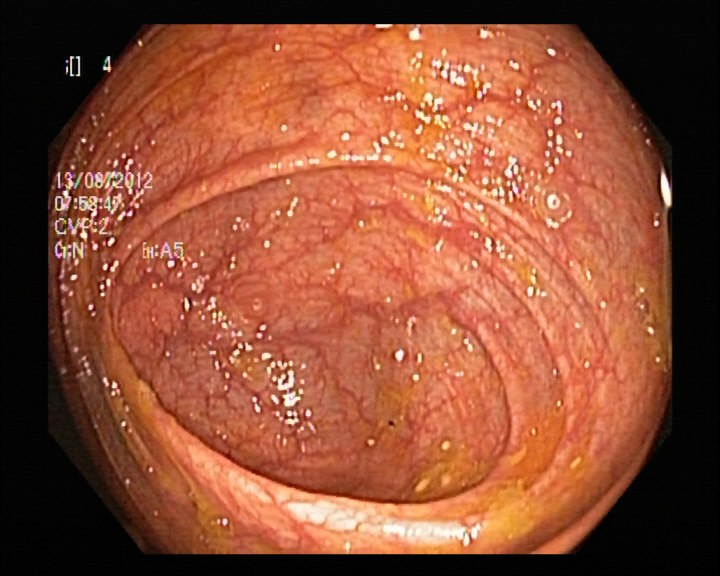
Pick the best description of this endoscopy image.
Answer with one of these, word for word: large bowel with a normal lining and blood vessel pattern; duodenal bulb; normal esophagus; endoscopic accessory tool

large bowel with a normal lining and blood vessel pattern